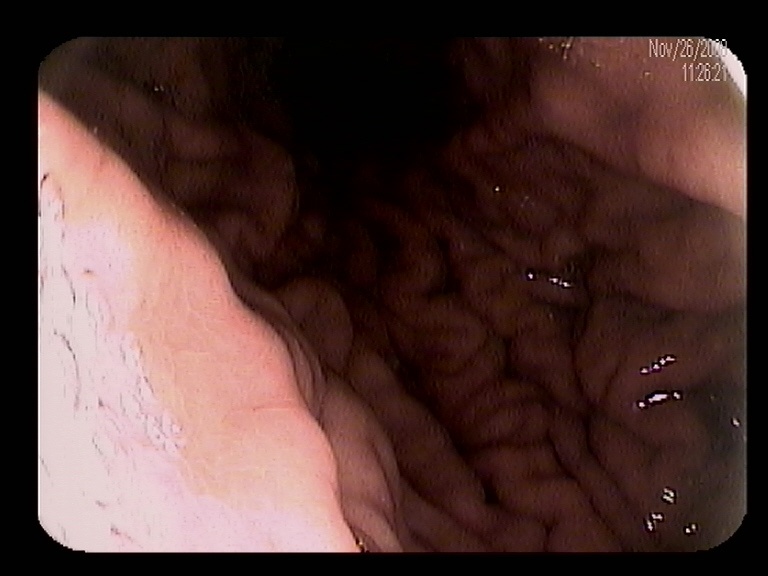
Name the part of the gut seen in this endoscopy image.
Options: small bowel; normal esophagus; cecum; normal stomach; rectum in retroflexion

normal stomach